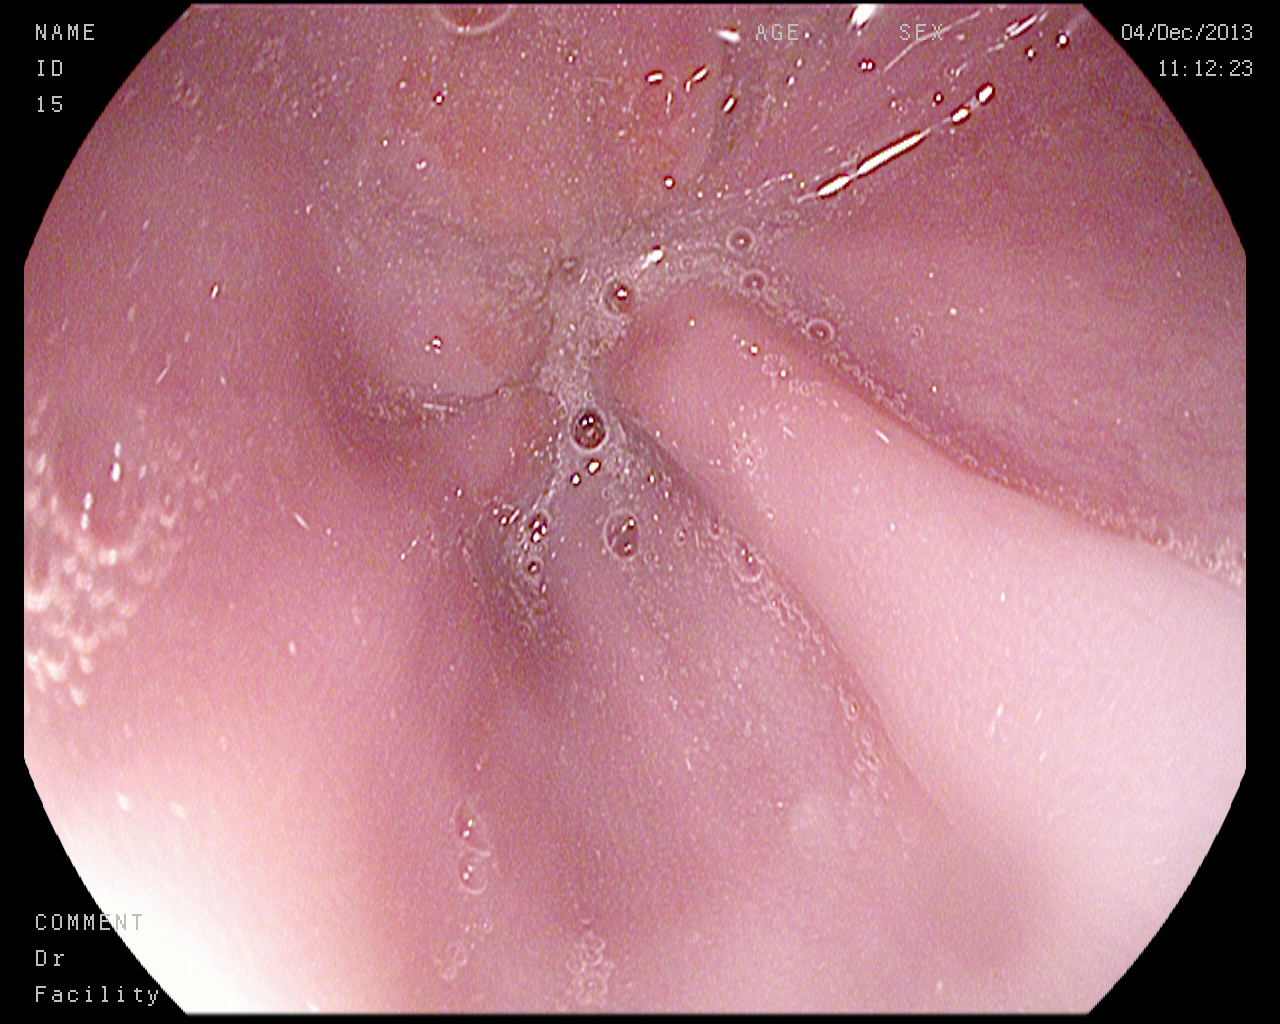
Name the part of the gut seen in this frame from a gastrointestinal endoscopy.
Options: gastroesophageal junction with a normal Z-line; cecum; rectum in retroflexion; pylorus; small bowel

gastroesophageal junction with a normal Z-line